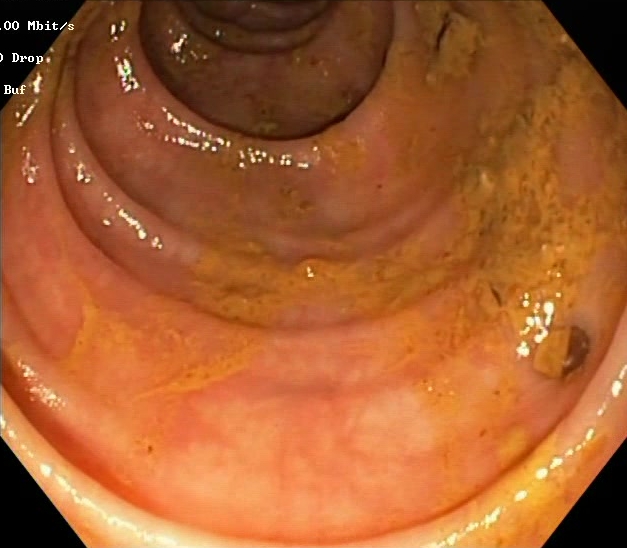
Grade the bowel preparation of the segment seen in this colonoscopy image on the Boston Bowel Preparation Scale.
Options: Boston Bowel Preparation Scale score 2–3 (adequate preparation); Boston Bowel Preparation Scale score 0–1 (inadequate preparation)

Boston Bowel Preparation Scale score 0–1 (inadequate preparation)